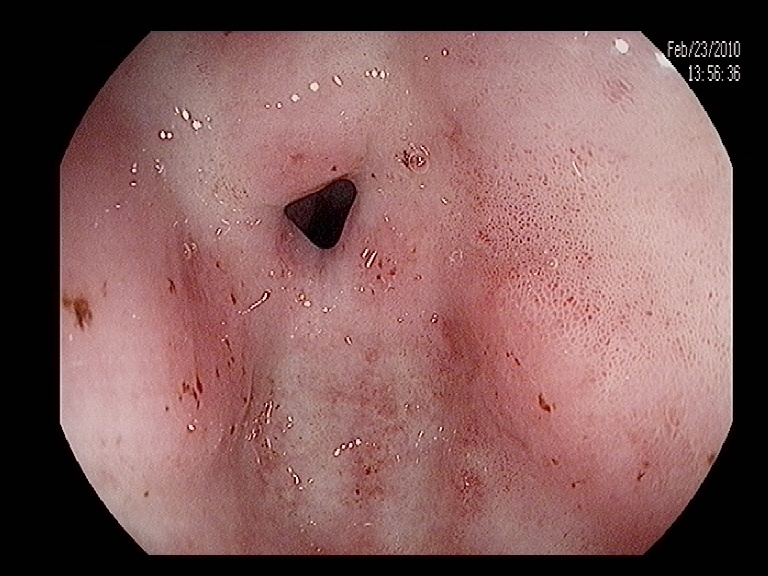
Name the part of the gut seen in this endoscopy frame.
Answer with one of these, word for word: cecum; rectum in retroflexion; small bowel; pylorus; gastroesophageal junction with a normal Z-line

pylorus